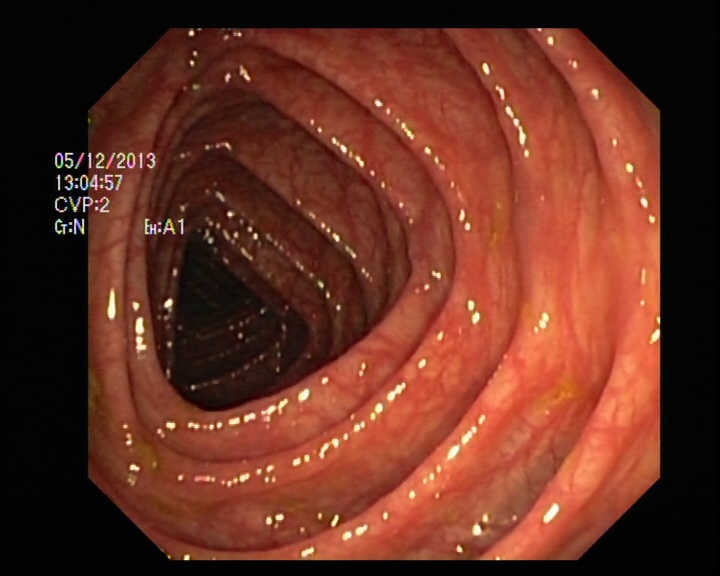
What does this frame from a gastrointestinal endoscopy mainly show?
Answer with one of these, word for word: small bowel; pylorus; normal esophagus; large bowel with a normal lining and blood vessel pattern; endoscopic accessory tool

large bowel with a normal lining and blood vessel pattern